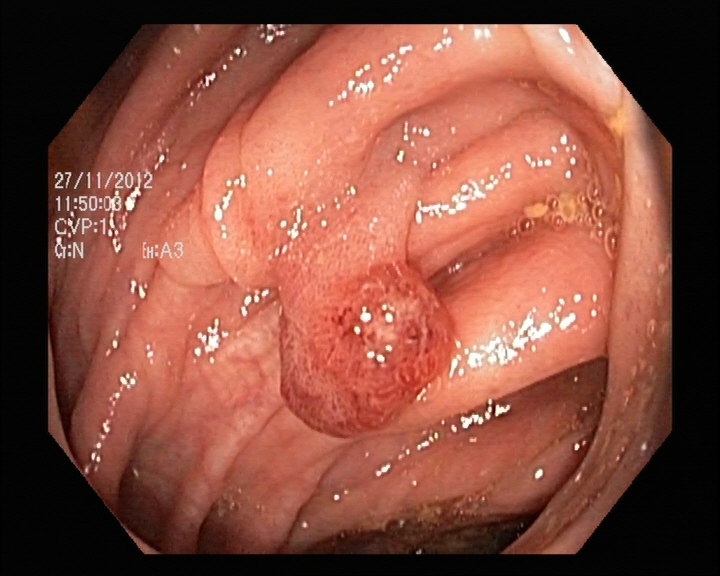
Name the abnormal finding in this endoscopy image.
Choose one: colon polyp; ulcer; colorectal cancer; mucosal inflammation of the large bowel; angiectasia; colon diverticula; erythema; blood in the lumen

colon polyp